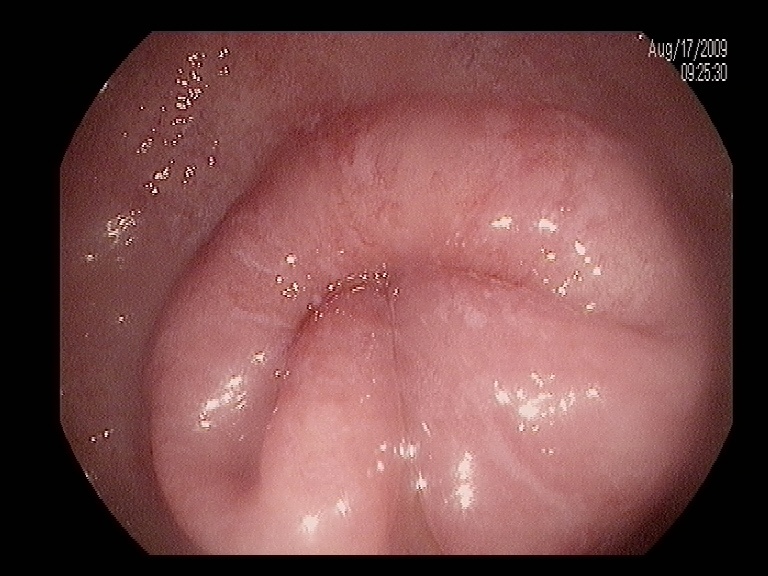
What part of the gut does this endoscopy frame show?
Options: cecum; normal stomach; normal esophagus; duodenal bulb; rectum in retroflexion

normal stomach